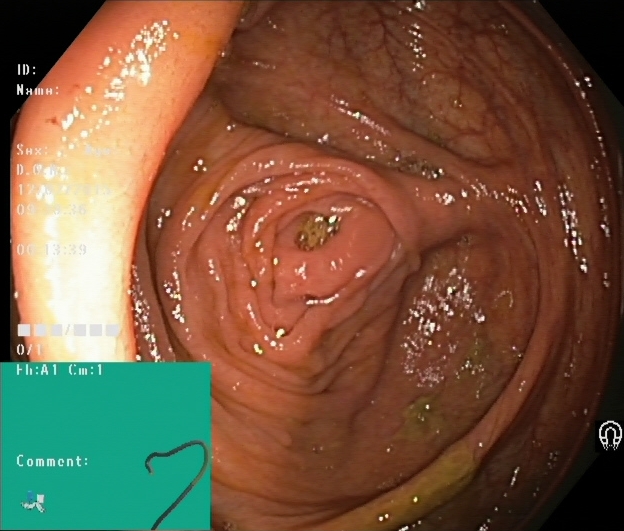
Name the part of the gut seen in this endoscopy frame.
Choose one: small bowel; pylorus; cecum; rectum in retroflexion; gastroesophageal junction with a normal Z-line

cecum